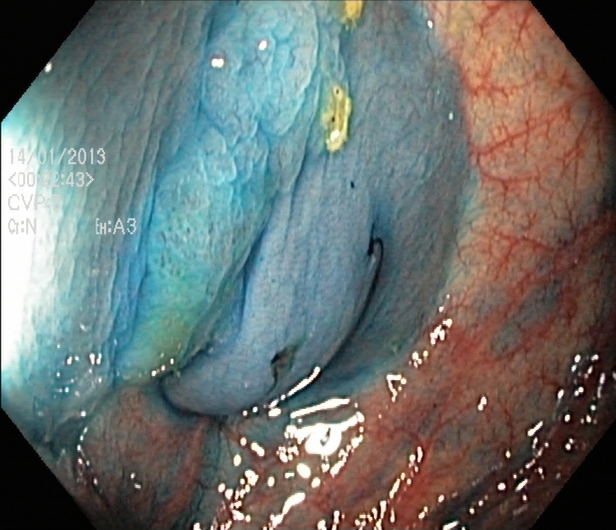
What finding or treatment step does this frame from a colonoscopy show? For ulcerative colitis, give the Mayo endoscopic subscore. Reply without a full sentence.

dyed and lifted polyp (pre-resection)